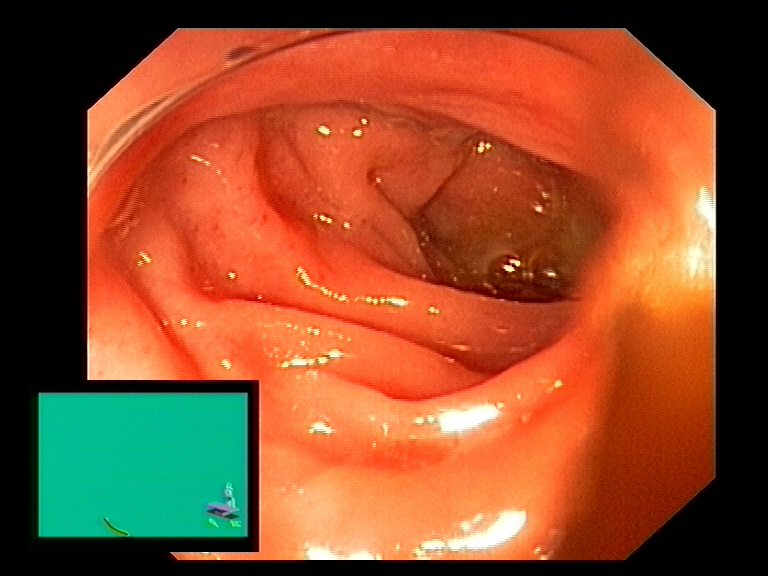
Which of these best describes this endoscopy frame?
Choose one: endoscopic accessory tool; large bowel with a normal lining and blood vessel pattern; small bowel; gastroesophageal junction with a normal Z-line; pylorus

large bowel with a normal lining and blood vessel pattern